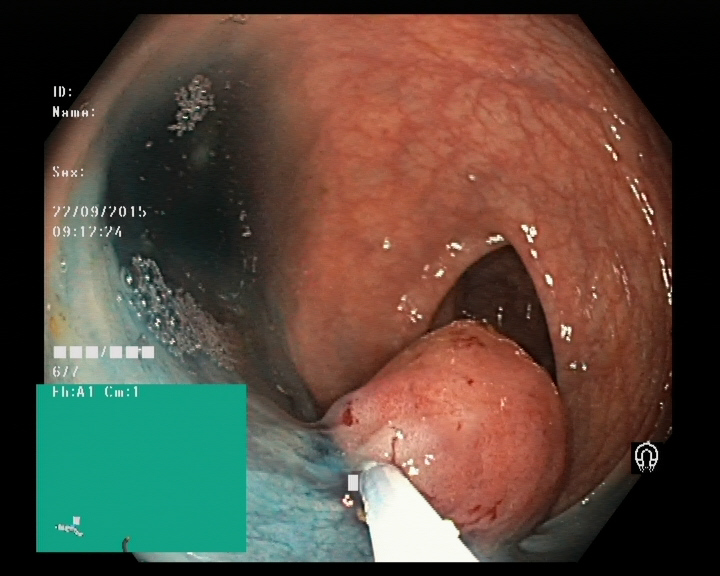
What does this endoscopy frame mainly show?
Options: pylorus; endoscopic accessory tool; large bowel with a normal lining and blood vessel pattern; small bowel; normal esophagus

endoscopic accessory tool